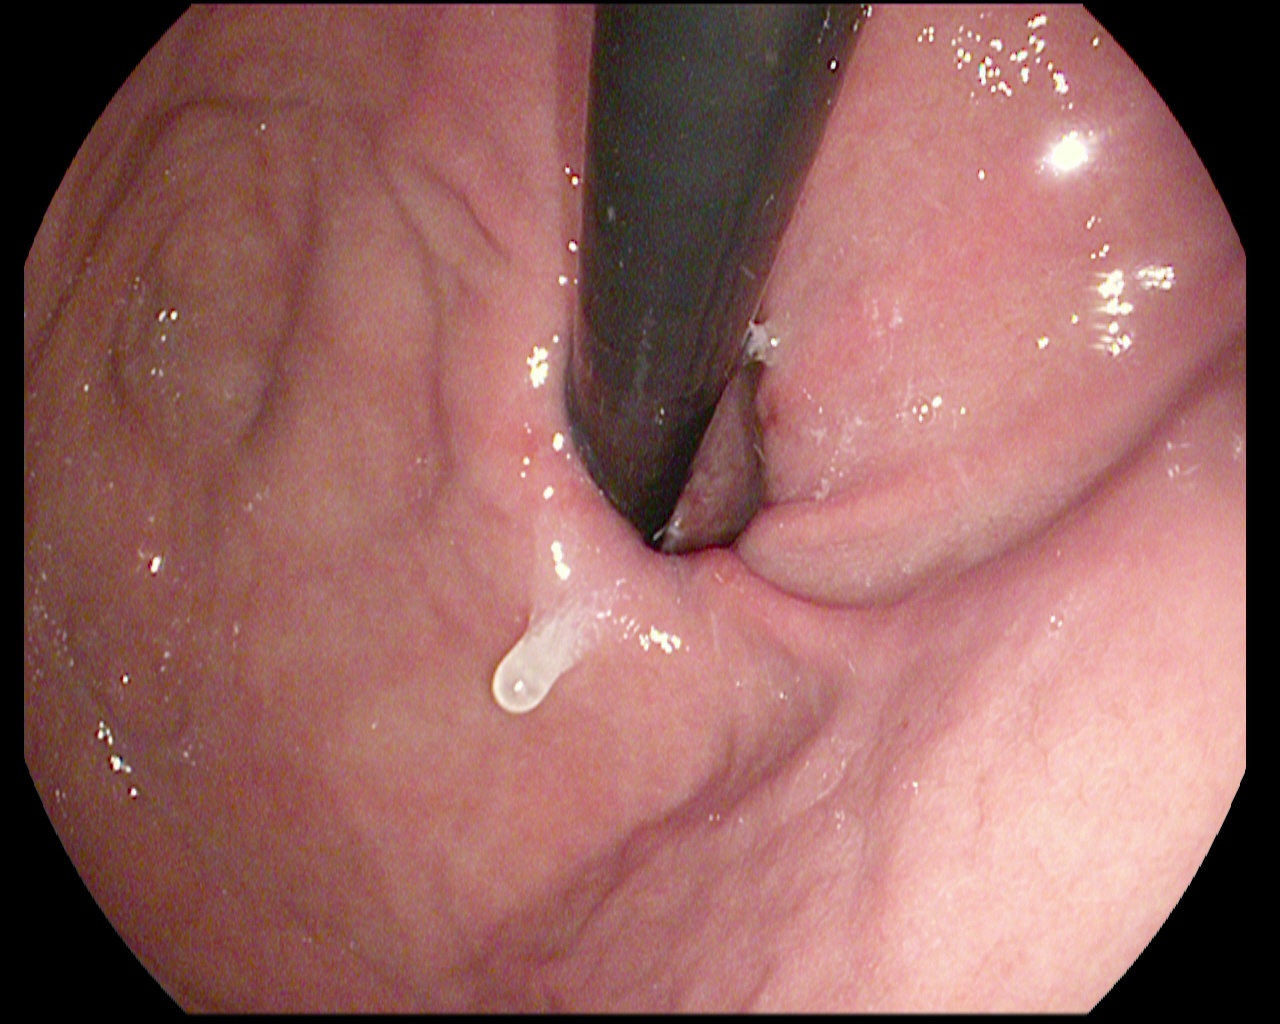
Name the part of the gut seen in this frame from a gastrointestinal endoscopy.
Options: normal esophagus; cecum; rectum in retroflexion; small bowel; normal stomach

normal stomach